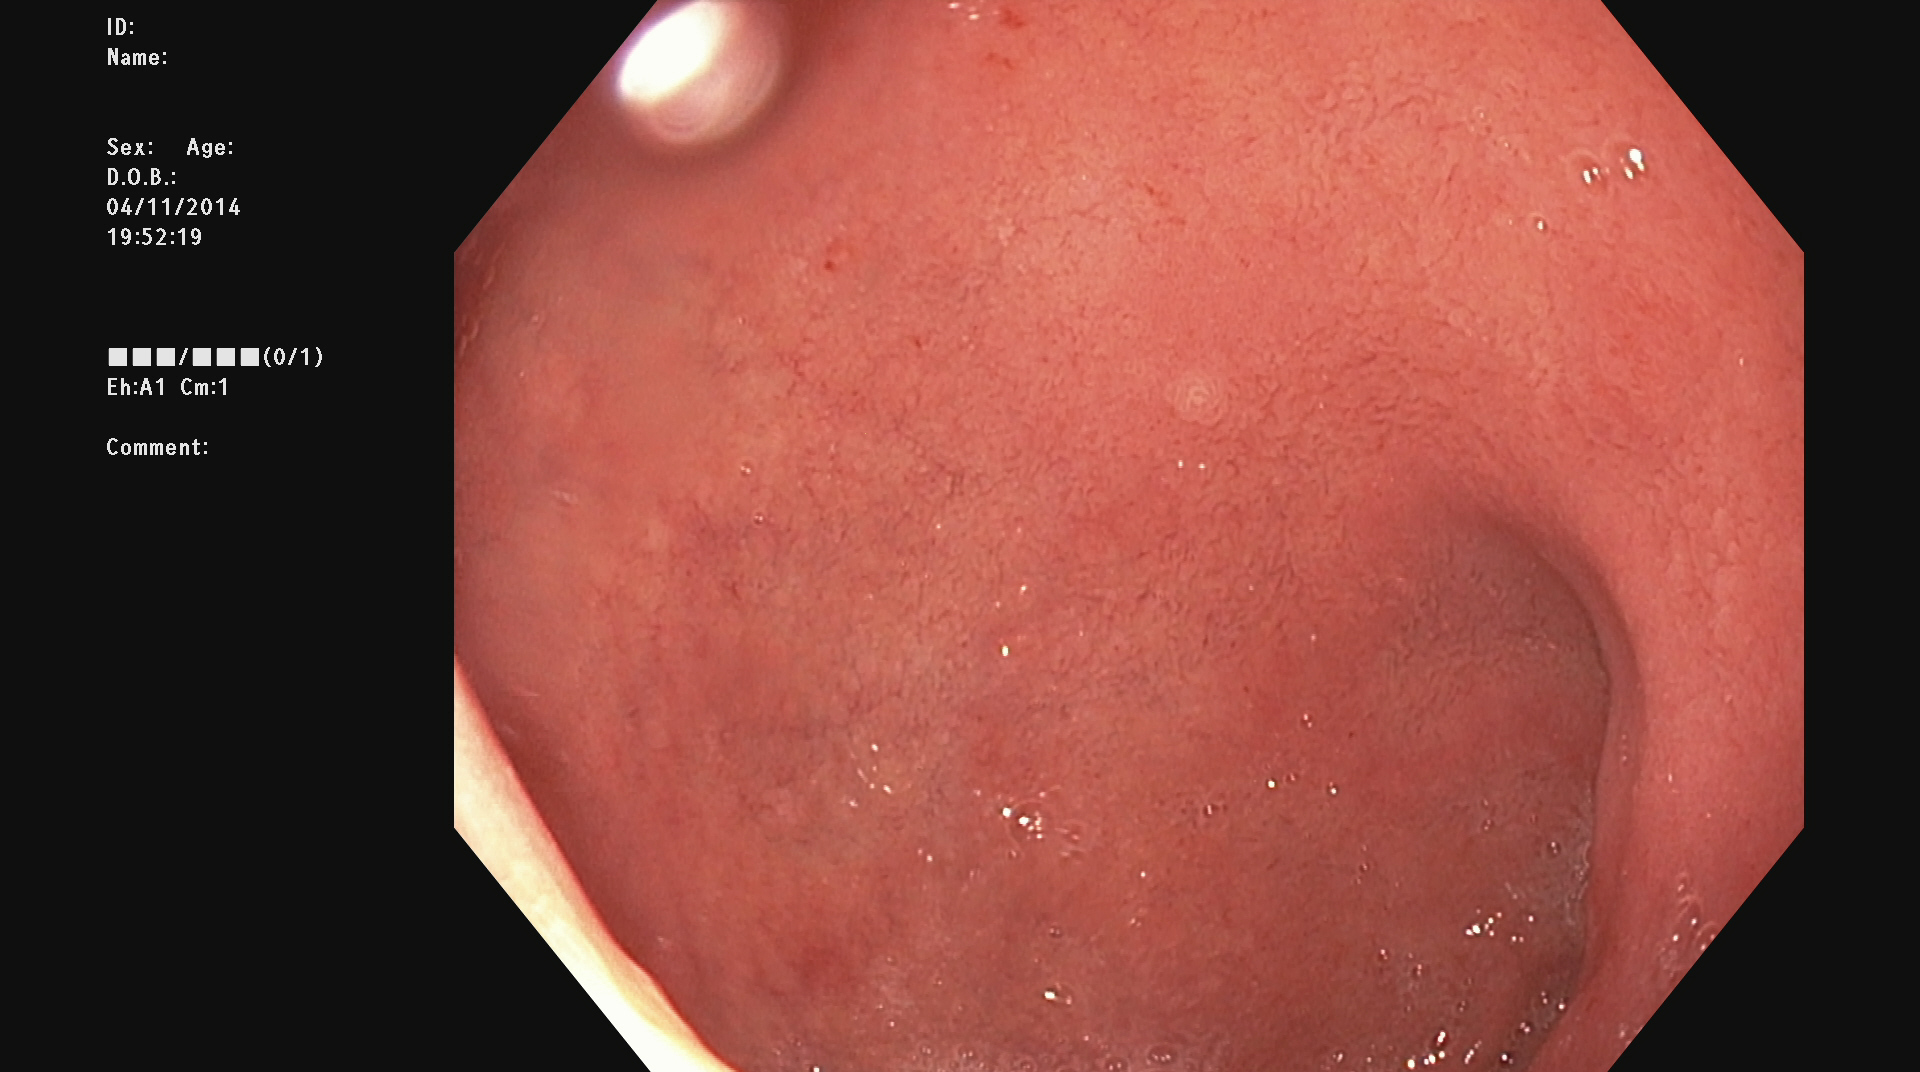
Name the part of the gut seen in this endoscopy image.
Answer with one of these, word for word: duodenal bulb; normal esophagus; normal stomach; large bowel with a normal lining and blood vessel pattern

duodenal bulb